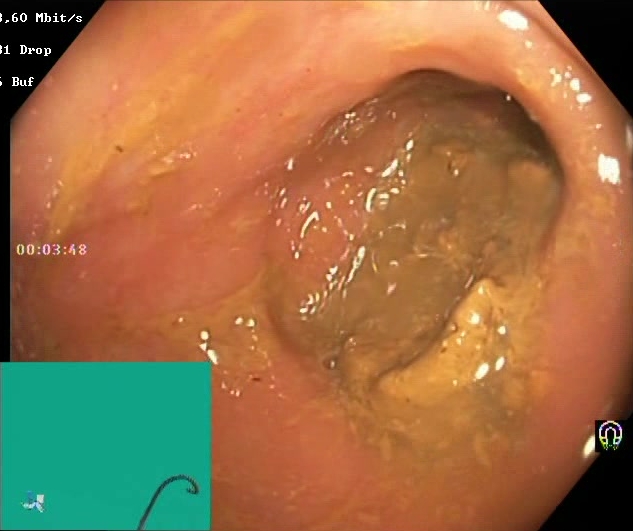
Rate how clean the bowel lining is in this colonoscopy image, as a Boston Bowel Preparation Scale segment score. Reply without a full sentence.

Boston Bowel Preparation Scale score 0–1 (inadequate preparation)